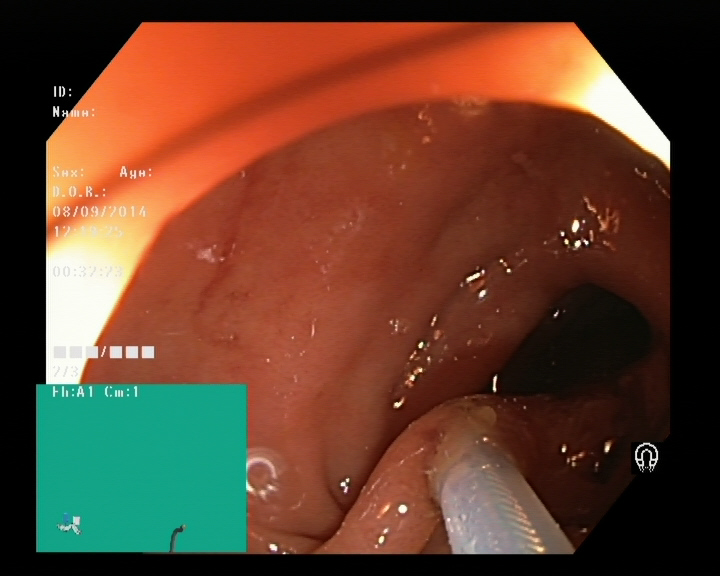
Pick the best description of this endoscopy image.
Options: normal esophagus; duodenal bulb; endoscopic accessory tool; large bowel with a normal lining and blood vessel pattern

endoscopic accessory tool